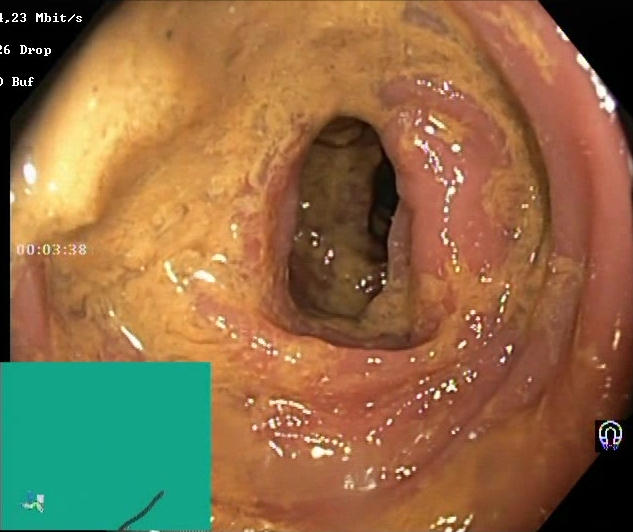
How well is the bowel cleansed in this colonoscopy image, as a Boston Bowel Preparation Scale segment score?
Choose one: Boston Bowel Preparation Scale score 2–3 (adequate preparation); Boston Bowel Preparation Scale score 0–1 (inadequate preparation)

Boston Bowel Preparation Scale score 0–1 (inadequate preparation)